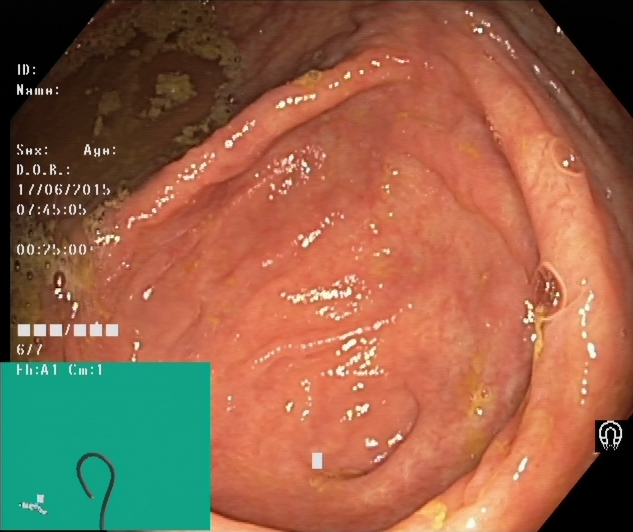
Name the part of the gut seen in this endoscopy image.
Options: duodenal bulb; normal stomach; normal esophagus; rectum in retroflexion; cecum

cecum